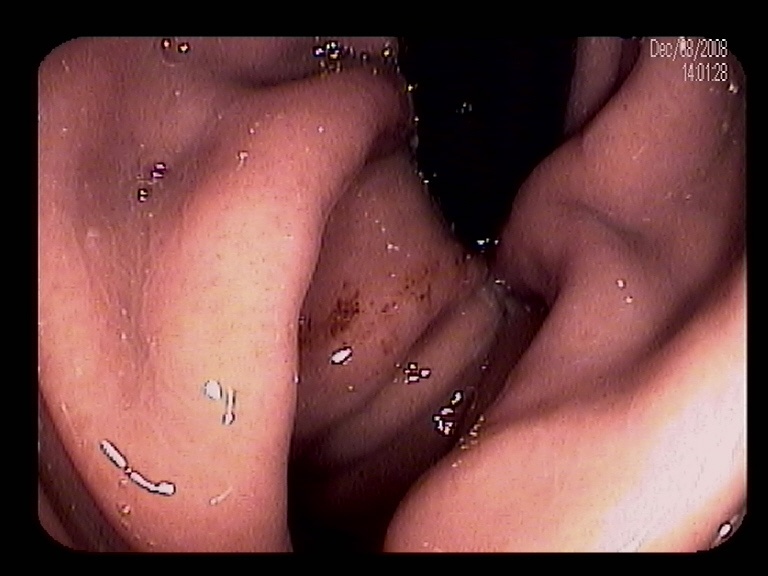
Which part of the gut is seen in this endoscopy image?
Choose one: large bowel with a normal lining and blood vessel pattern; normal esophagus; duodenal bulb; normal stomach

normal stomach